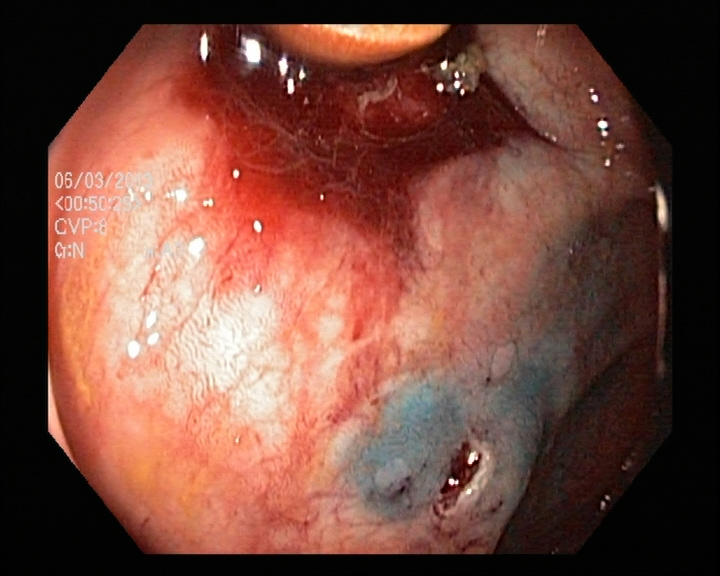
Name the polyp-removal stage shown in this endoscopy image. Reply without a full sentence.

dyed resection margin (post-polypectomy)